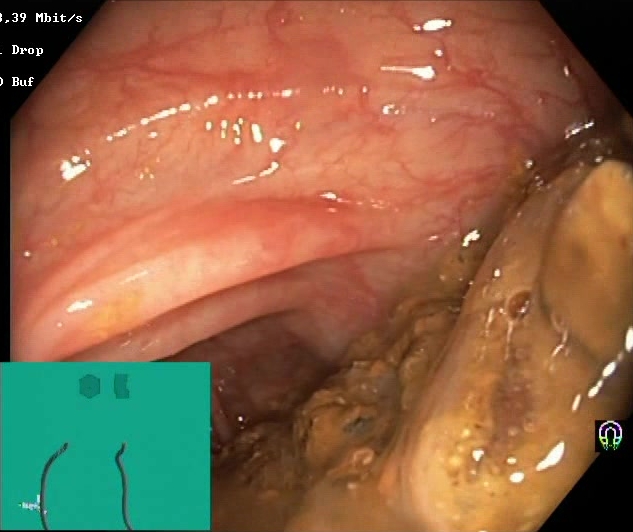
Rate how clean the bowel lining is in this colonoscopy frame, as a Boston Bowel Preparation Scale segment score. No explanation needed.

Boston Bowel Preparation Scale score 0–1 (inadequate preparation)